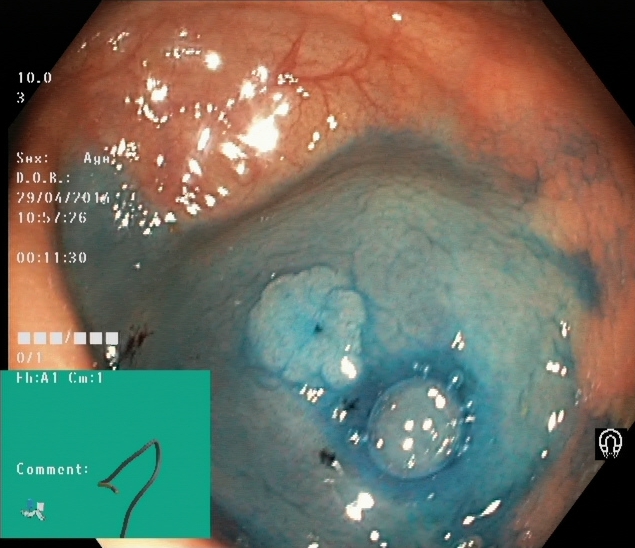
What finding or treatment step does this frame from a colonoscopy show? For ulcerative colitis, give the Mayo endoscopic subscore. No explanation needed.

dyed and lifted polyp (pre-resection)